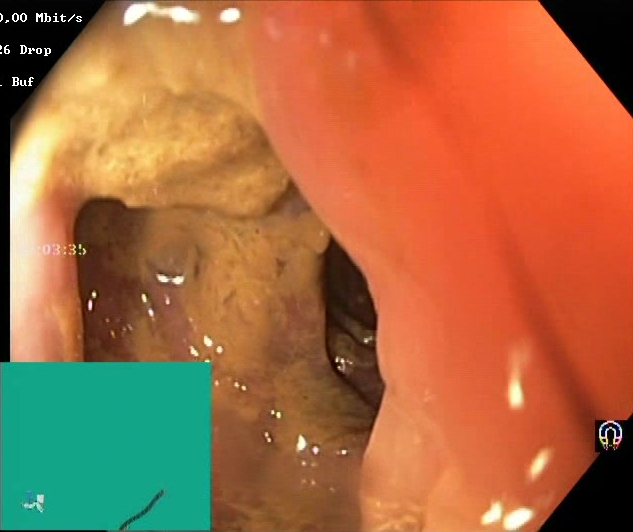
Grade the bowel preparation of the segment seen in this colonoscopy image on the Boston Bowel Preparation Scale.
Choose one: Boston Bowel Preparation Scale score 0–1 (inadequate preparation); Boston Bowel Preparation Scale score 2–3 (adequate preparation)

Boston Bowel Preparation Scale score 0–1 (inadequate preparation)